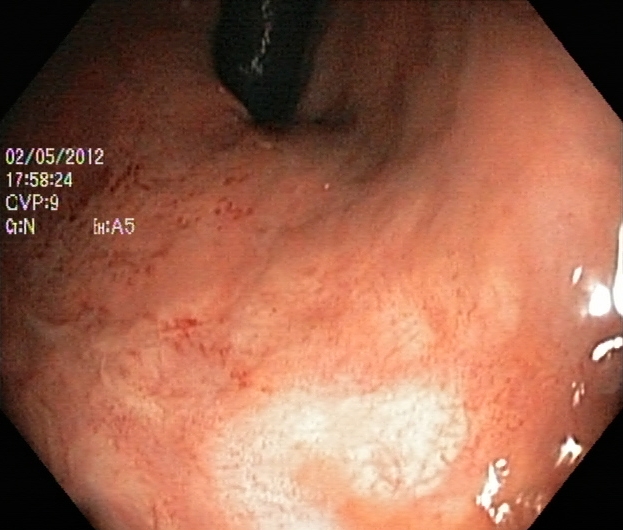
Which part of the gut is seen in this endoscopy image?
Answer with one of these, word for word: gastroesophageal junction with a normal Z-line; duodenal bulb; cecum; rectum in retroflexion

rectum in retroflexion